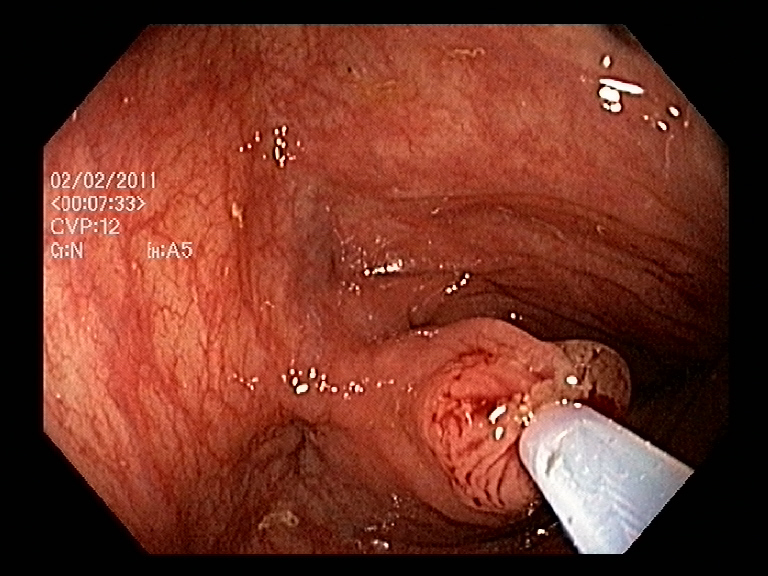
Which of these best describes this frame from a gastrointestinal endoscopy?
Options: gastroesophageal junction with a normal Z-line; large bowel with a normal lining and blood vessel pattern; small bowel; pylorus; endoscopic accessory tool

endoscopic accessory tool